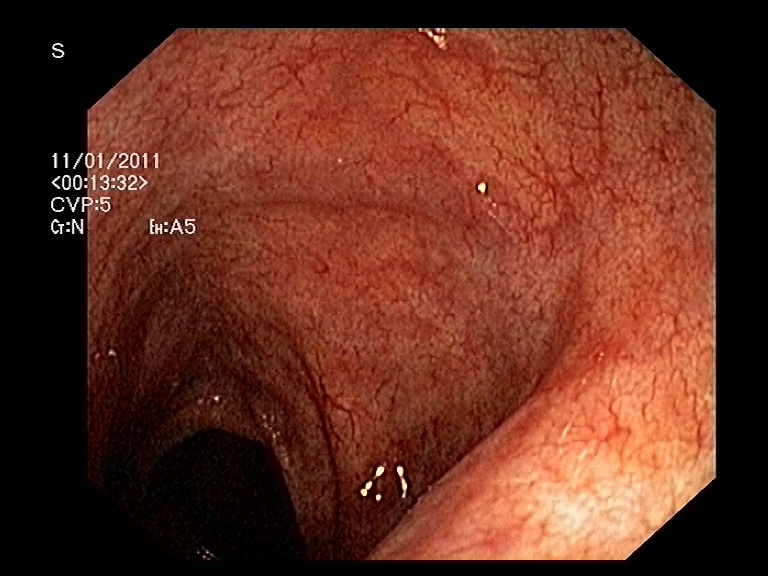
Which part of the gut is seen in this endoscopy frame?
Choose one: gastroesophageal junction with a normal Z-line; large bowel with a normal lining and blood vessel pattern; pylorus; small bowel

large bowel with a normal lining and blood vessel pattern